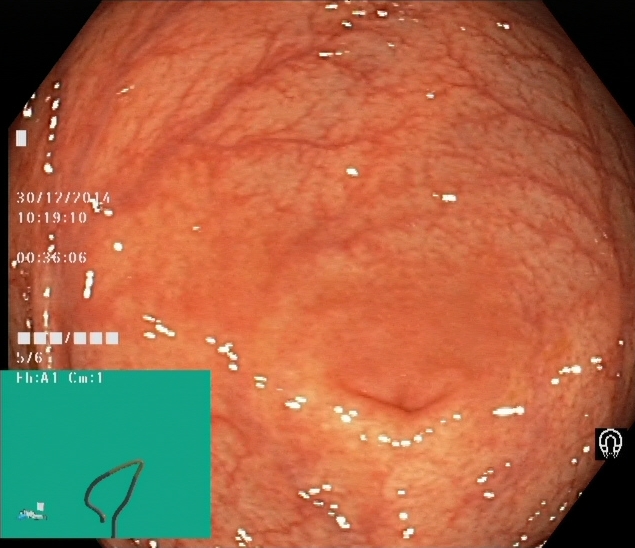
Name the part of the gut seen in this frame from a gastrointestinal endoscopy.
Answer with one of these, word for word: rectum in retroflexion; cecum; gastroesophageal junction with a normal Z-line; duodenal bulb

cecum